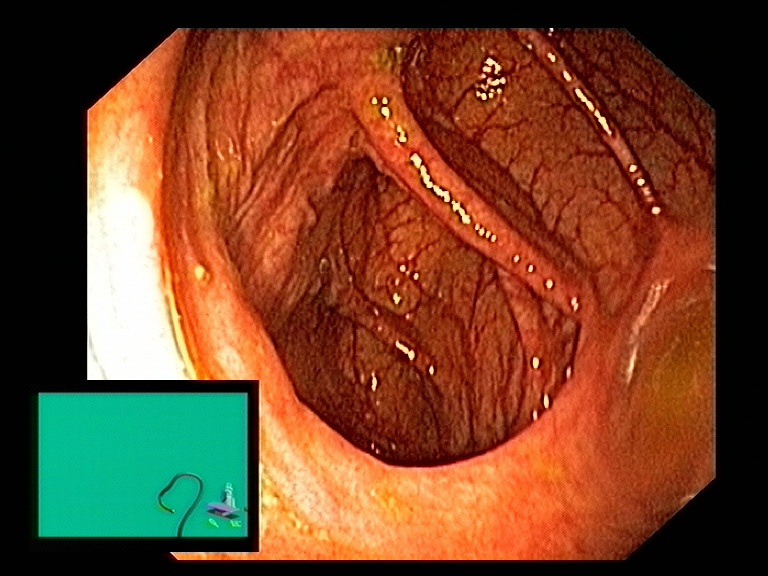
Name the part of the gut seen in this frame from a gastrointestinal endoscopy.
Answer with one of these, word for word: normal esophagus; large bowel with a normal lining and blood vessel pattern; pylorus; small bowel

large bowel with a normal lining and blood vessel pattern